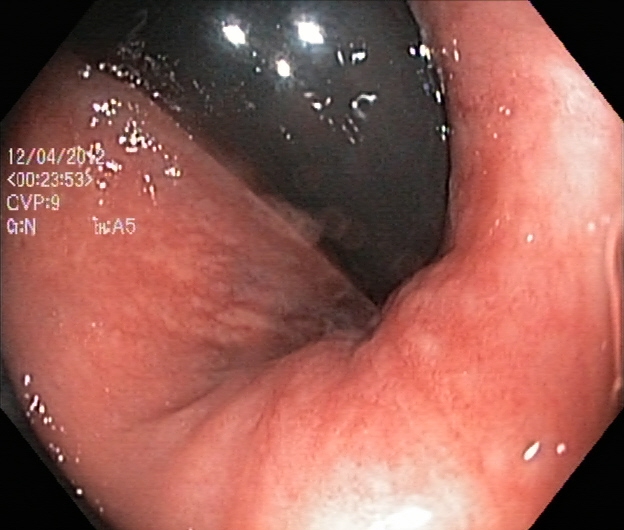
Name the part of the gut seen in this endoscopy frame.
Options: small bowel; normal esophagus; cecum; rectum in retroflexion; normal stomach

rectum in retroflexion